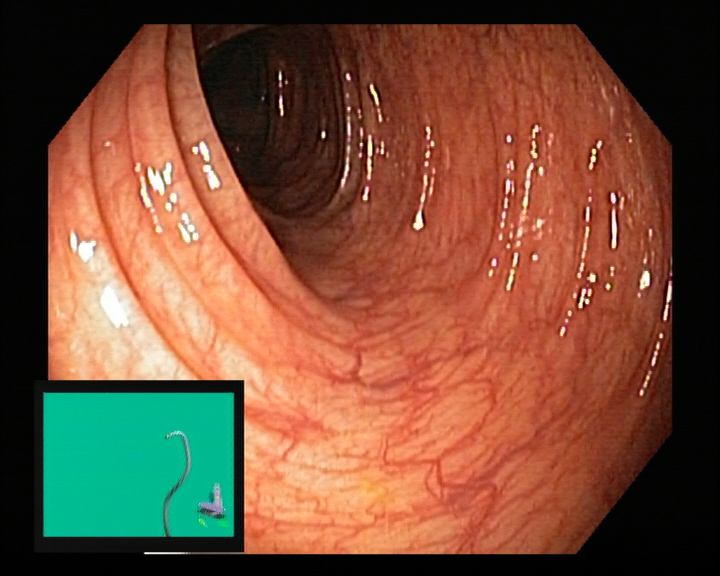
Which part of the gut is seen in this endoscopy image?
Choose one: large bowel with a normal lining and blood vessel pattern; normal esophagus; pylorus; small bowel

large bowel with a normal lining and blood vessel pattern